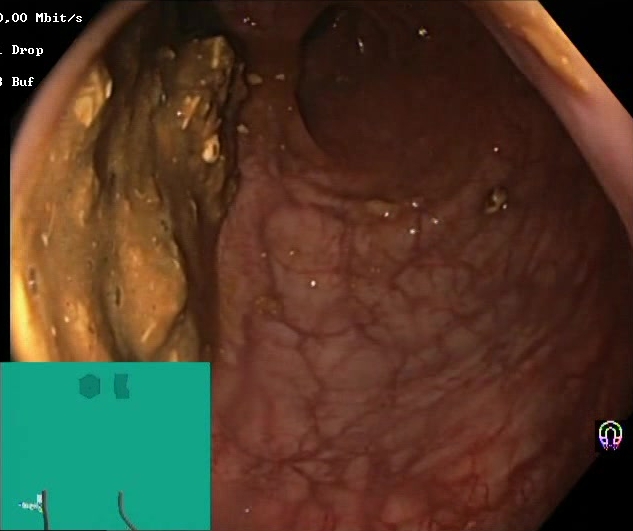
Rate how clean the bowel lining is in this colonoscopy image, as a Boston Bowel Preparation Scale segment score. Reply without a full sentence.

Boston Bowel Preparation Scale score 0–1 (inadequate preparation)